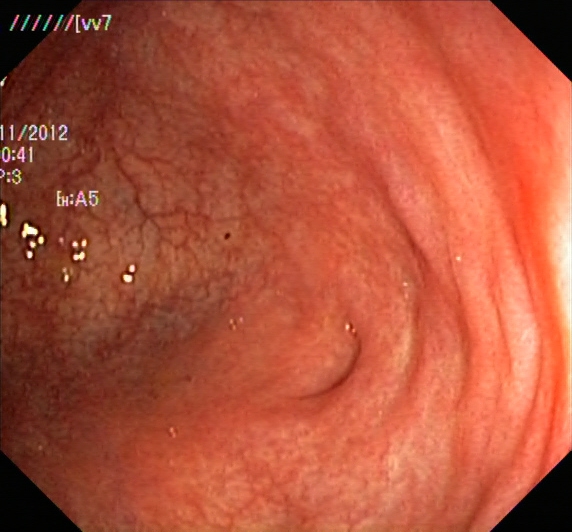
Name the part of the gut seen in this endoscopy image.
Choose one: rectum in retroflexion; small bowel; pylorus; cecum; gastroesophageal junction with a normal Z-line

cecum